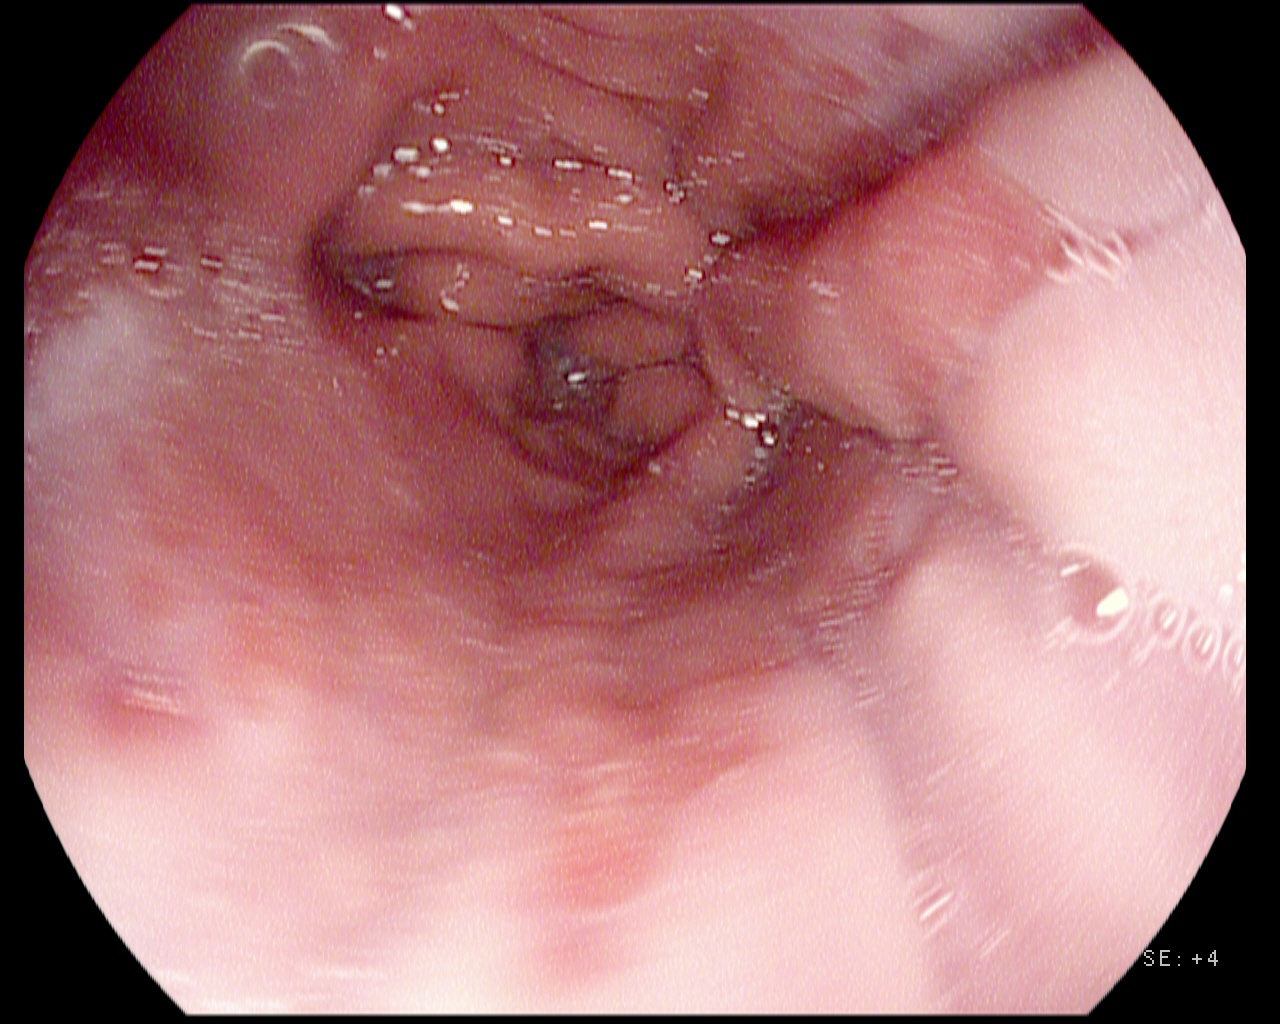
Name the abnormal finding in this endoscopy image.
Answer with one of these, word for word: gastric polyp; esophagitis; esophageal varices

esophagitis